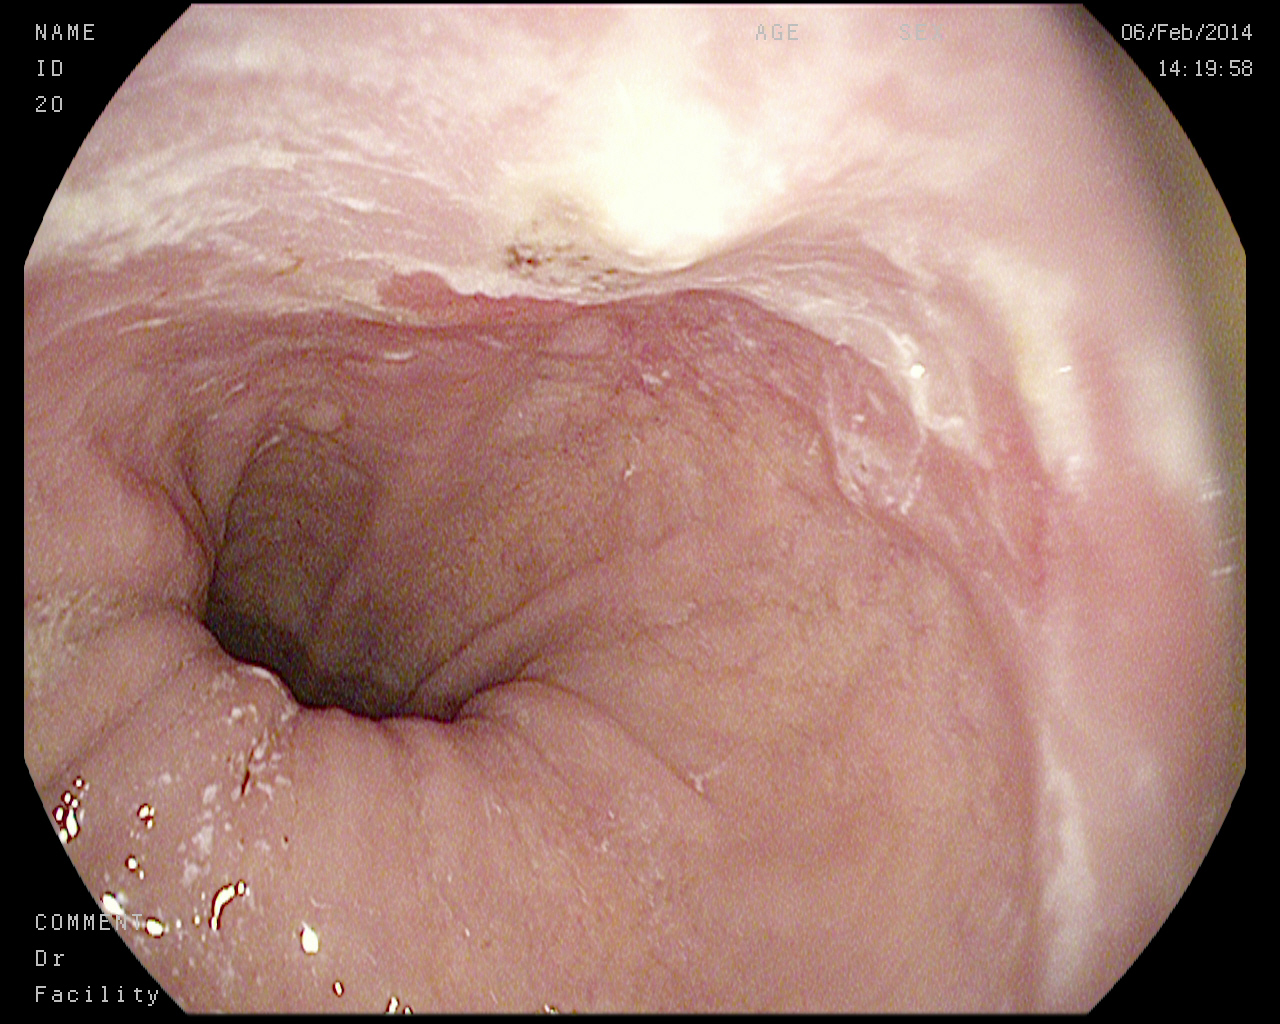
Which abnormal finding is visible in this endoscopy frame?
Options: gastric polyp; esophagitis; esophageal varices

esophagitis